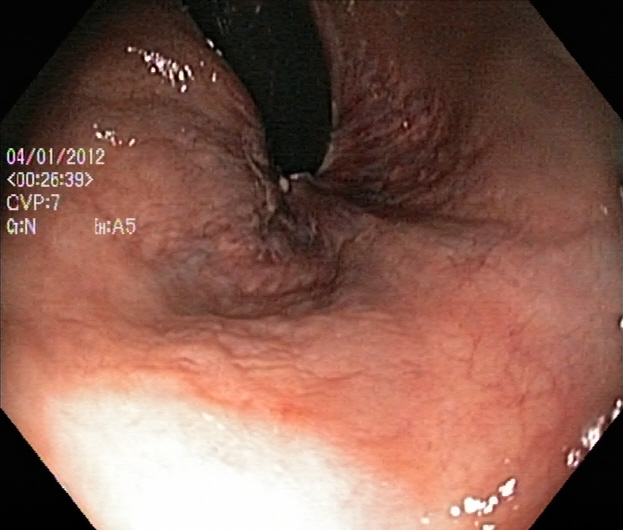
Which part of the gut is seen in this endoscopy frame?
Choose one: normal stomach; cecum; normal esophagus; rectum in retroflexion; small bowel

rectum in retroflexion